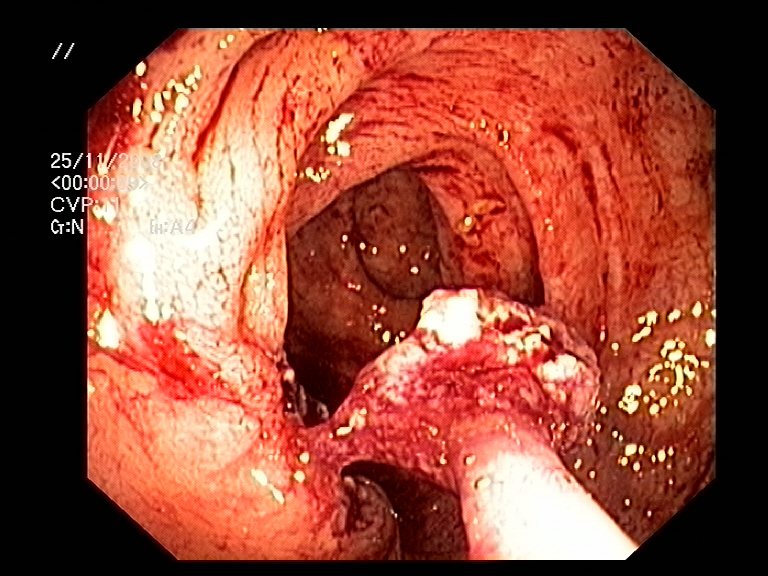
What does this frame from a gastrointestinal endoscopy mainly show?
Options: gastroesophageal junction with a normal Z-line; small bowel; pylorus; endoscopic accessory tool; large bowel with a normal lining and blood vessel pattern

endoscopic accessory tool